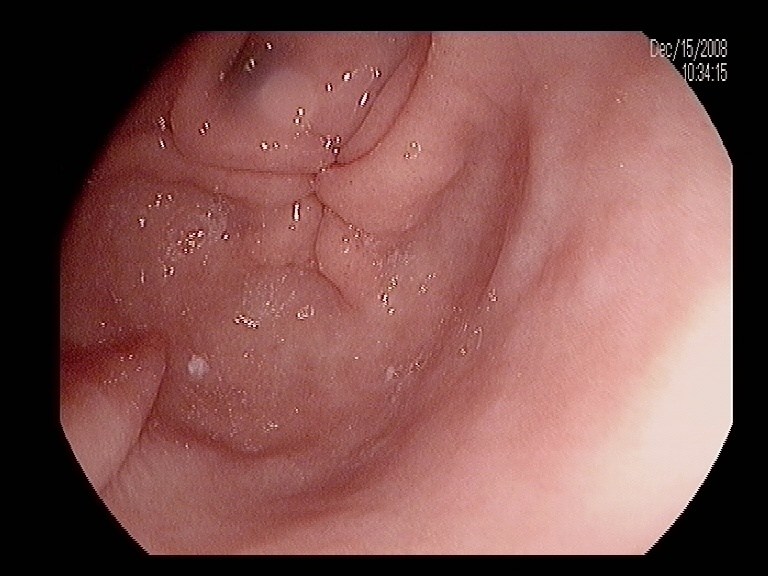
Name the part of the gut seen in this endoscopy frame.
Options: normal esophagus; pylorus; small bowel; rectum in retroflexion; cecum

pylorus